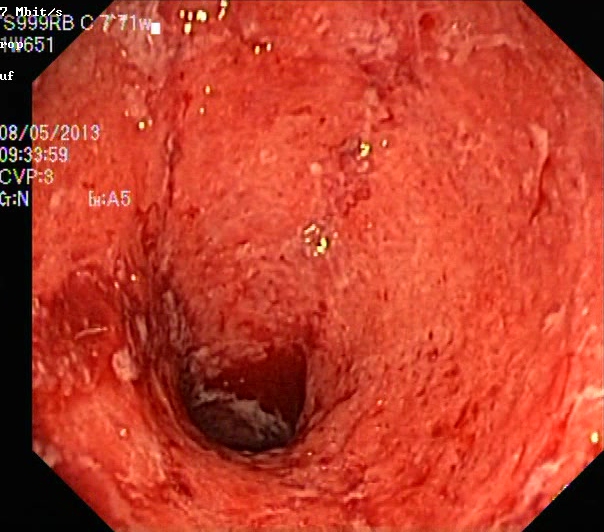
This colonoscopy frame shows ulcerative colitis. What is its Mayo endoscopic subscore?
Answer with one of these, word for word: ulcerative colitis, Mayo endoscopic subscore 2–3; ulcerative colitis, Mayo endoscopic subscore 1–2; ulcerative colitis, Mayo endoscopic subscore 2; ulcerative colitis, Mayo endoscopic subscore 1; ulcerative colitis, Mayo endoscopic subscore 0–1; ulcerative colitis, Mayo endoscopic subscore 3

ulcerative colitis, Mayo endoscopic subscore 3